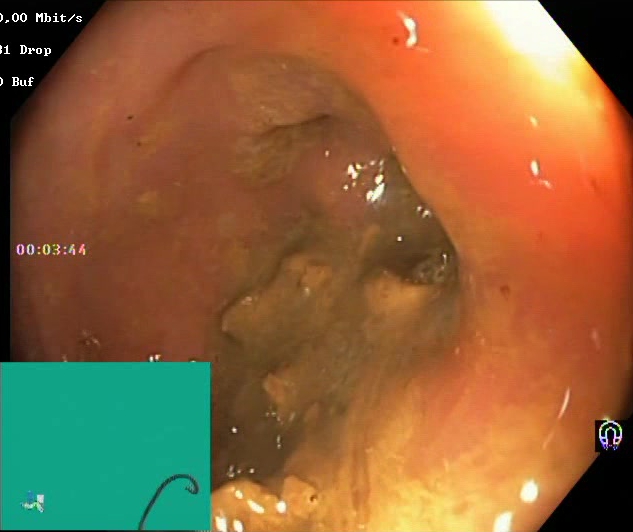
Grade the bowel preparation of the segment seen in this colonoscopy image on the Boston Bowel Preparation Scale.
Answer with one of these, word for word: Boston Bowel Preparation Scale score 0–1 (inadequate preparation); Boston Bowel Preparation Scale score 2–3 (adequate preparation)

Boston Bowel Preparation Scale score 0–1 (inadequate preparation)